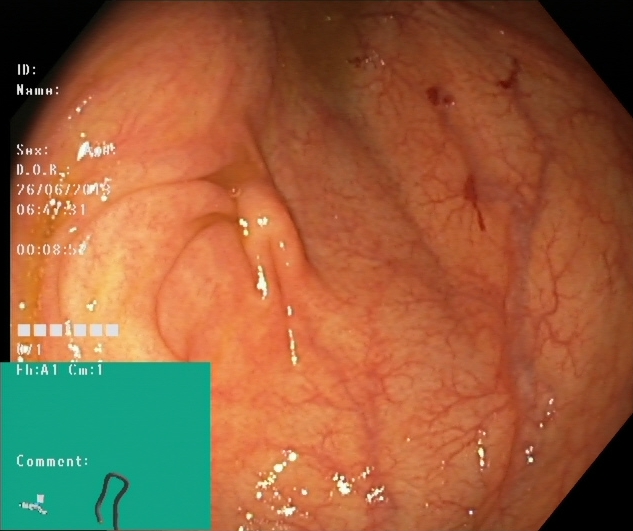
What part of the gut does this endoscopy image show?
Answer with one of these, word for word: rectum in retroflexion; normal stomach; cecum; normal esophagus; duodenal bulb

cecum